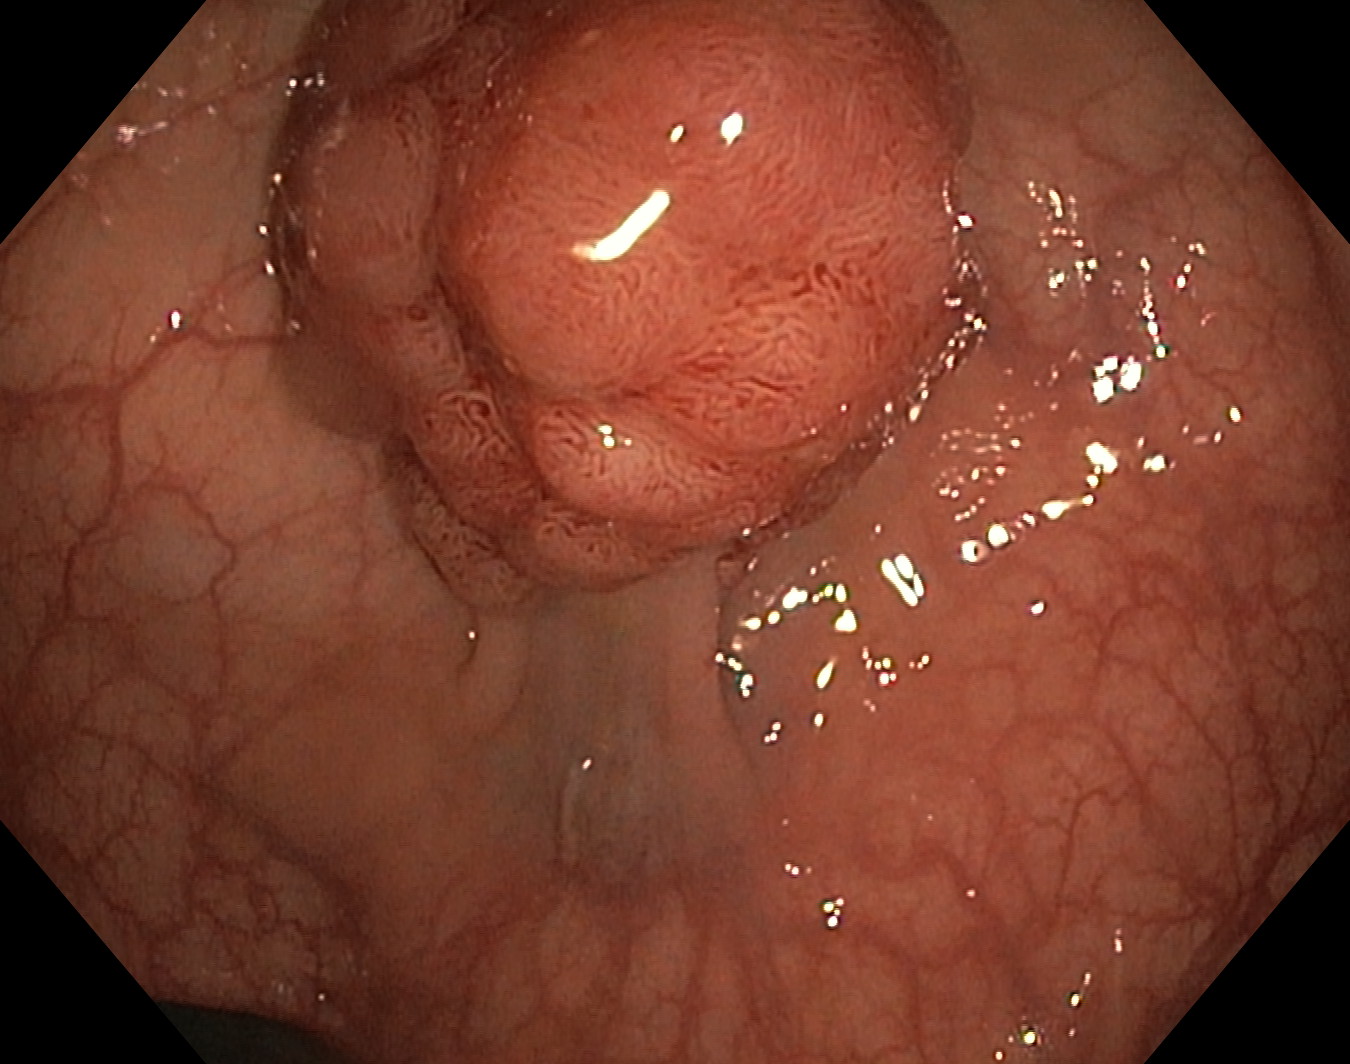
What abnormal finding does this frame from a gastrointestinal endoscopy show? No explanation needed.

colon polyp